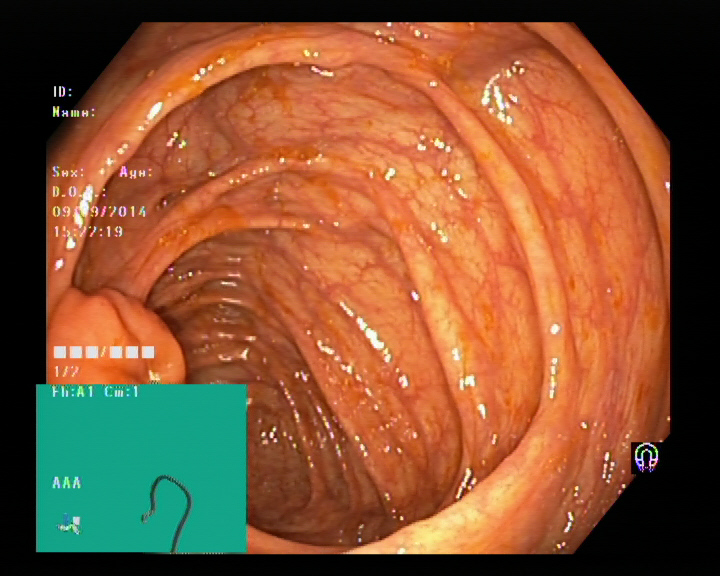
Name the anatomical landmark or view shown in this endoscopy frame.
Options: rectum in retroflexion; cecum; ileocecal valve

ileocecal valve